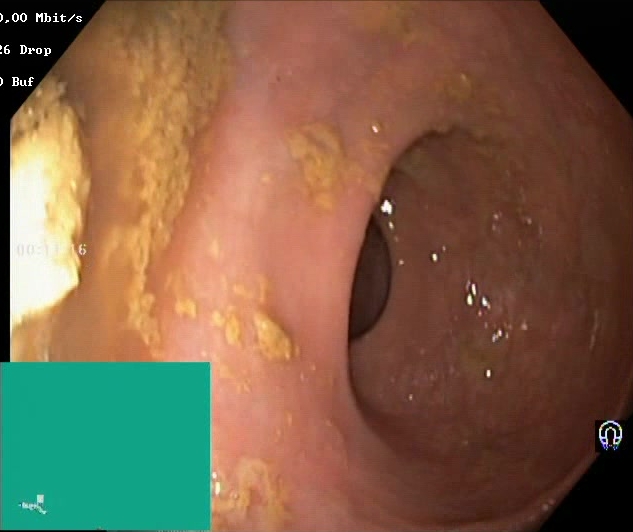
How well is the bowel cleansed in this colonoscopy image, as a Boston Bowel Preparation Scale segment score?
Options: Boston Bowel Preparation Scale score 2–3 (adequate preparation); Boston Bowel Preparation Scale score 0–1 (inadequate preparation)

Boston Bowel Preparation Scale score 0–1 (inadequate preparation)